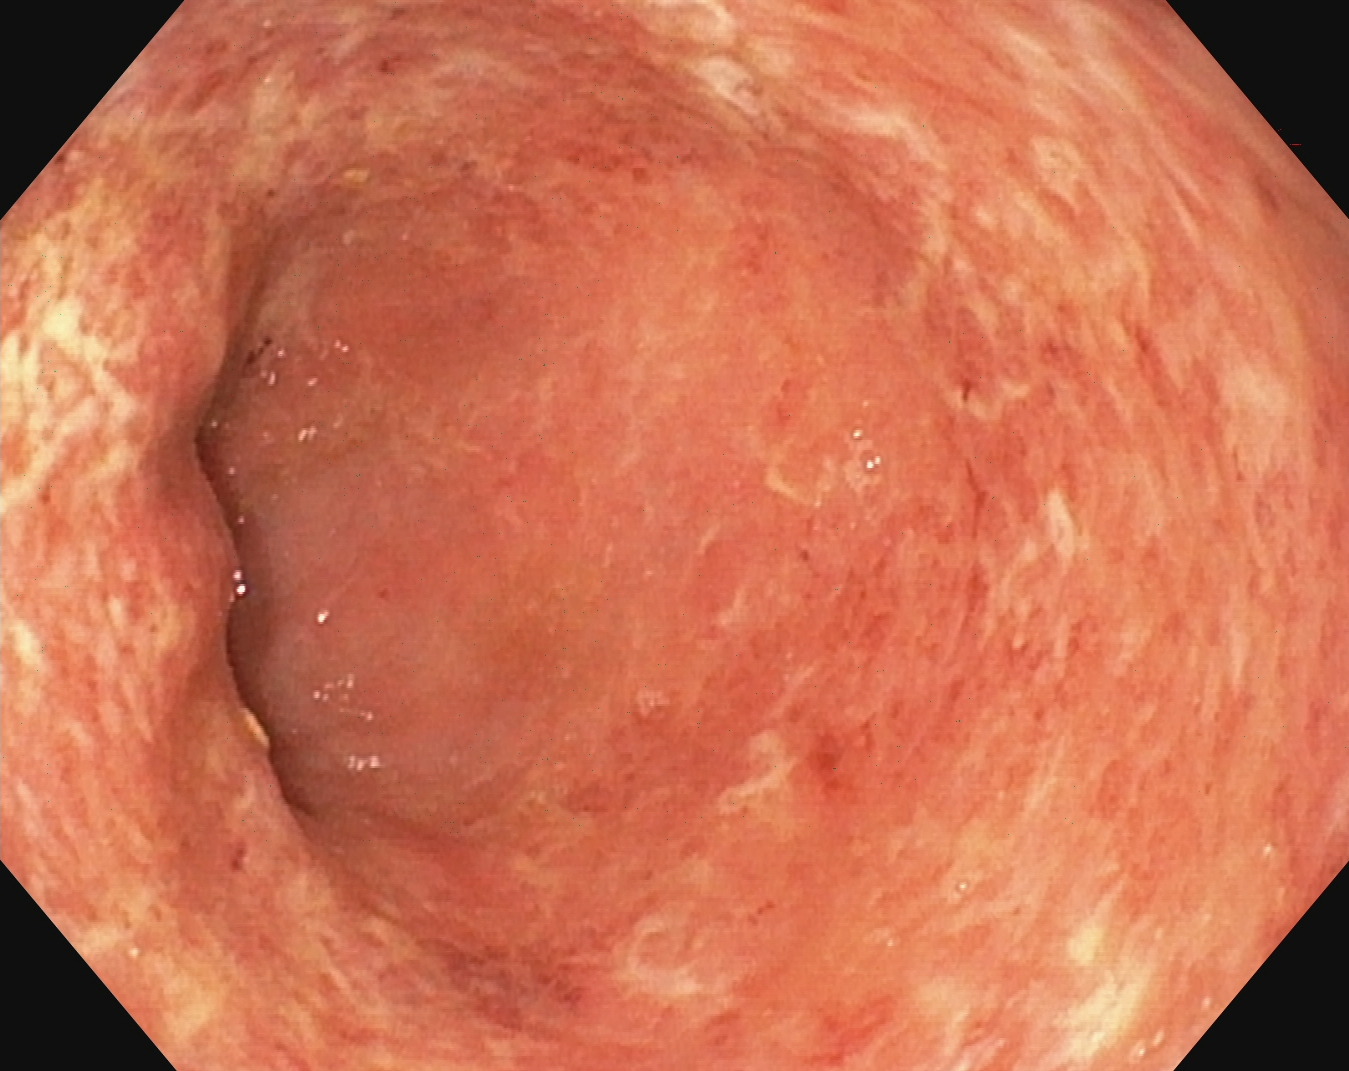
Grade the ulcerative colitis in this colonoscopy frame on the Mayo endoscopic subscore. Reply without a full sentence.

ulcerative colitis, Mayo endoscopic subscore 2